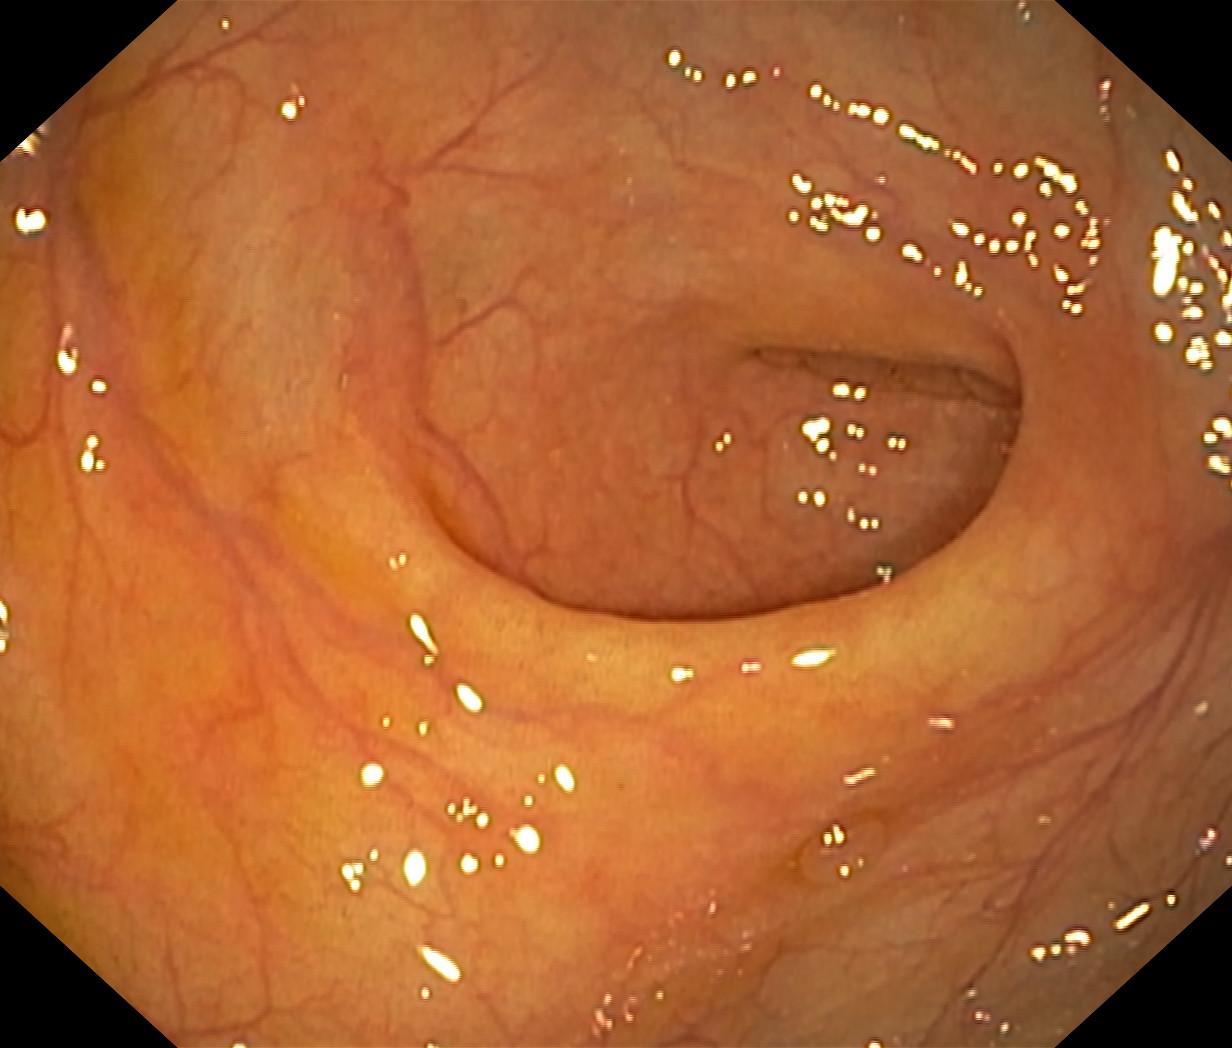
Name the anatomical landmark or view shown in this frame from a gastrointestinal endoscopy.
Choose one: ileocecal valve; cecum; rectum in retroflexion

cecum